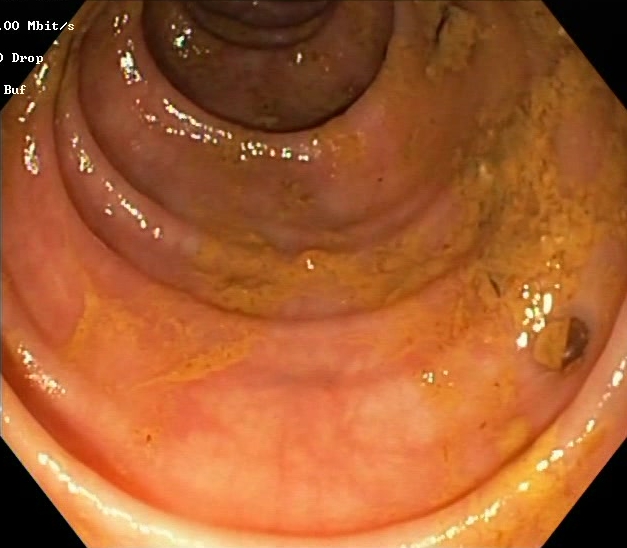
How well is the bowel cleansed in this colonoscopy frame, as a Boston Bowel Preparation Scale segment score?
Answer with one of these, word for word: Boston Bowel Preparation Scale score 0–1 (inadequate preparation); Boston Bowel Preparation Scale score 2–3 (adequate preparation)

Boston Bowel Preparation Scale score 0–1 (inadequate preparation)